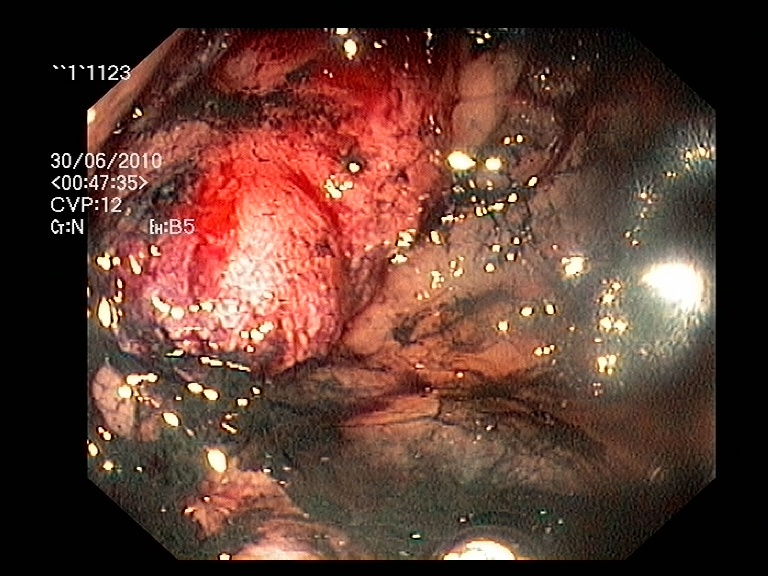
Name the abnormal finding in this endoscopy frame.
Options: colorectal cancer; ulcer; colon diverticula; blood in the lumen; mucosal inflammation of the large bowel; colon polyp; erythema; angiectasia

colorectal cancer